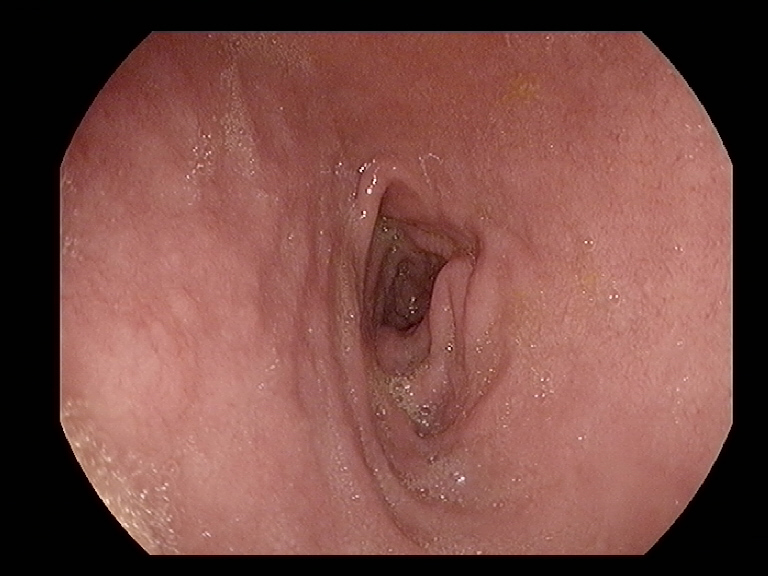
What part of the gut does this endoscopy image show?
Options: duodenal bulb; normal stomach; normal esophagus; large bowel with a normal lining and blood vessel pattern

duodenal bulb